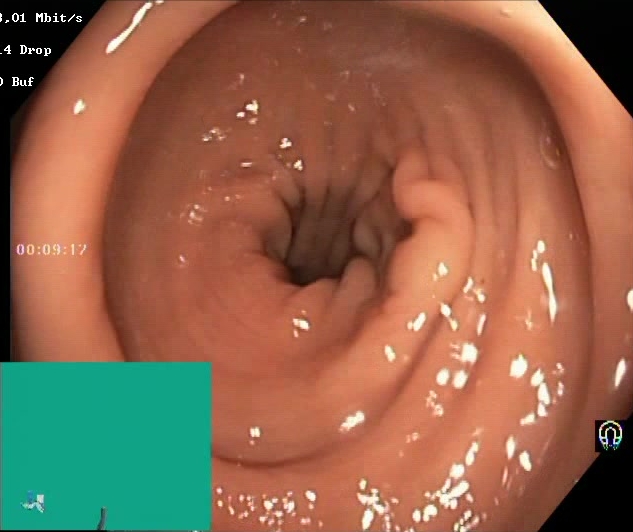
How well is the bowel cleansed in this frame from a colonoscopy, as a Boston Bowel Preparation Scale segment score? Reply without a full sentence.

Boston Bowel Preparation Scale score 2–3 (adequate preparation)